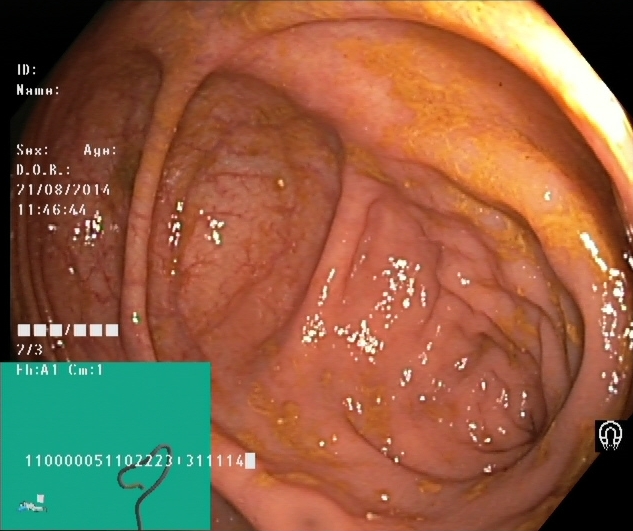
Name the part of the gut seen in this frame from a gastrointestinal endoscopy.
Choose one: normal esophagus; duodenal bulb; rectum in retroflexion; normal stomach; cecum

cecum